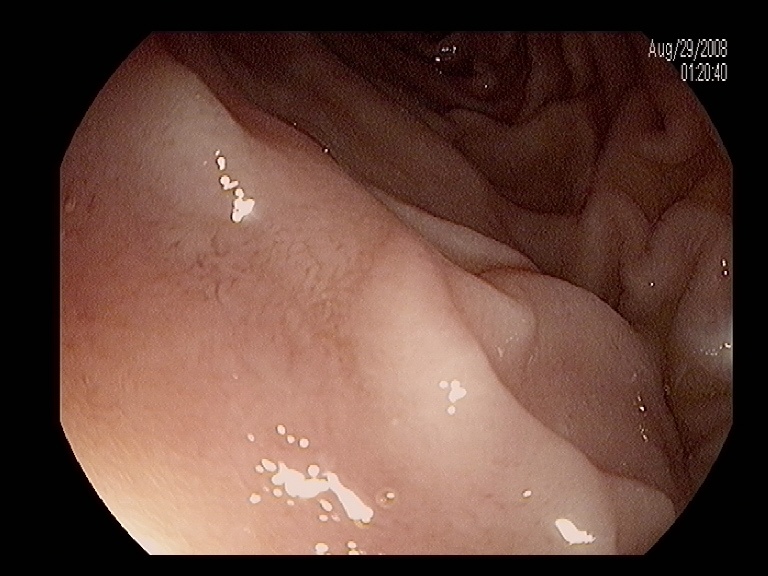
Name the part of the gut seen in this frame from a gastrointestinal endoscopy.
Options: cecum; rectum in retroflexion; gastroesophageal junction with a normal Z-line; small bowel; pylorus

small bowel